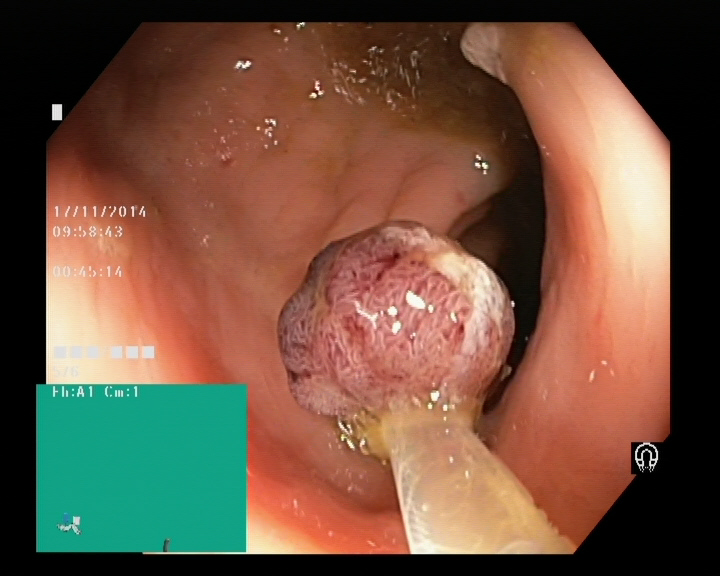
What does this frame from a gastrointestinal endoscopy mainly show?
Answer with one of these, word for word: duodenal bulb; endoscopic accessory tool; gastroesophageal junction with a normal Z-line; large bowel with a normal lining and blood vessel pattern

endoscopic accessory tool